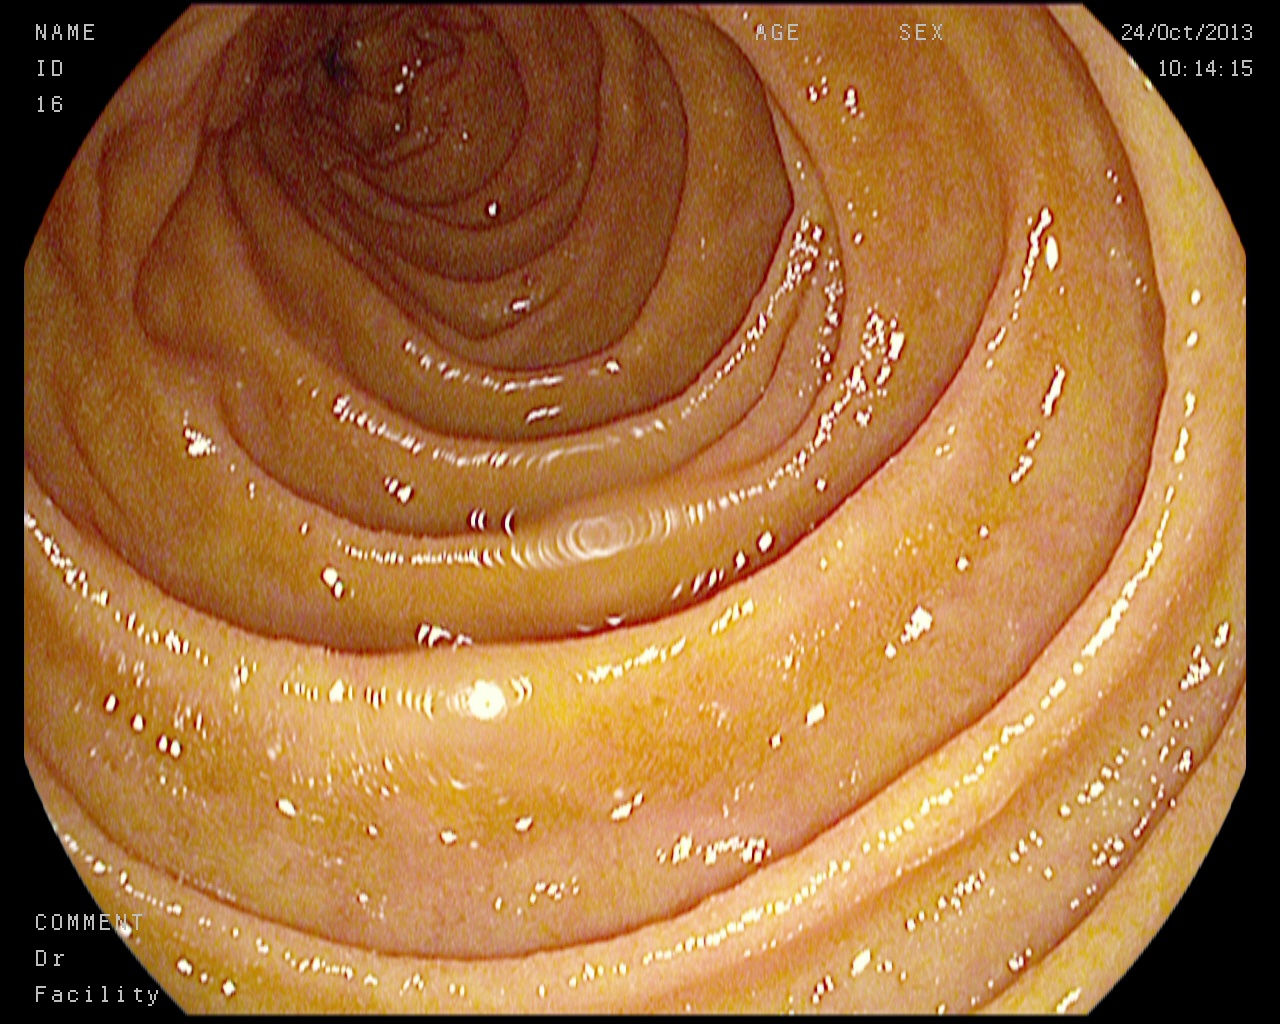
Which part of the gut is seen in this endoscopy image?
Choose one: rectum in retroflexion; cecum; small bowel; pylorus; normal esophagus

small bowel